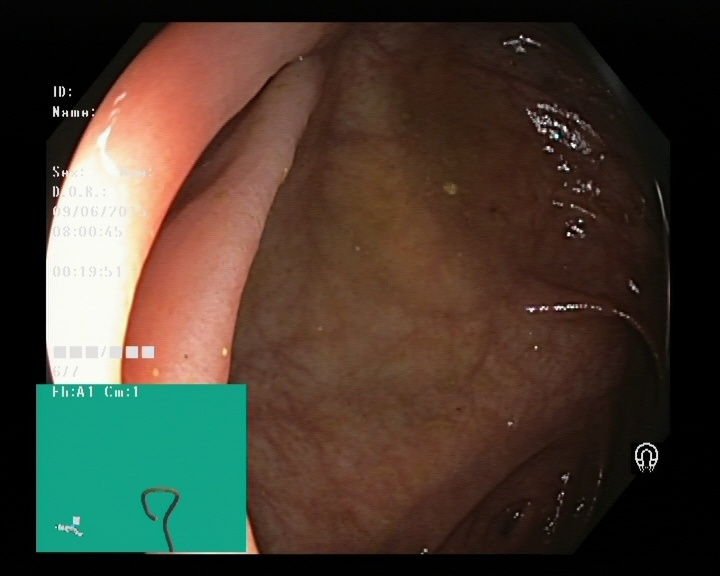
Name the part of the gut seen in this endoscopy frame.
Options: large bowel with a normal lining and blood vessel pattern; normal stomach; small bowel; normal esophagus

large bowel with a normal lining and blood vessel pattern